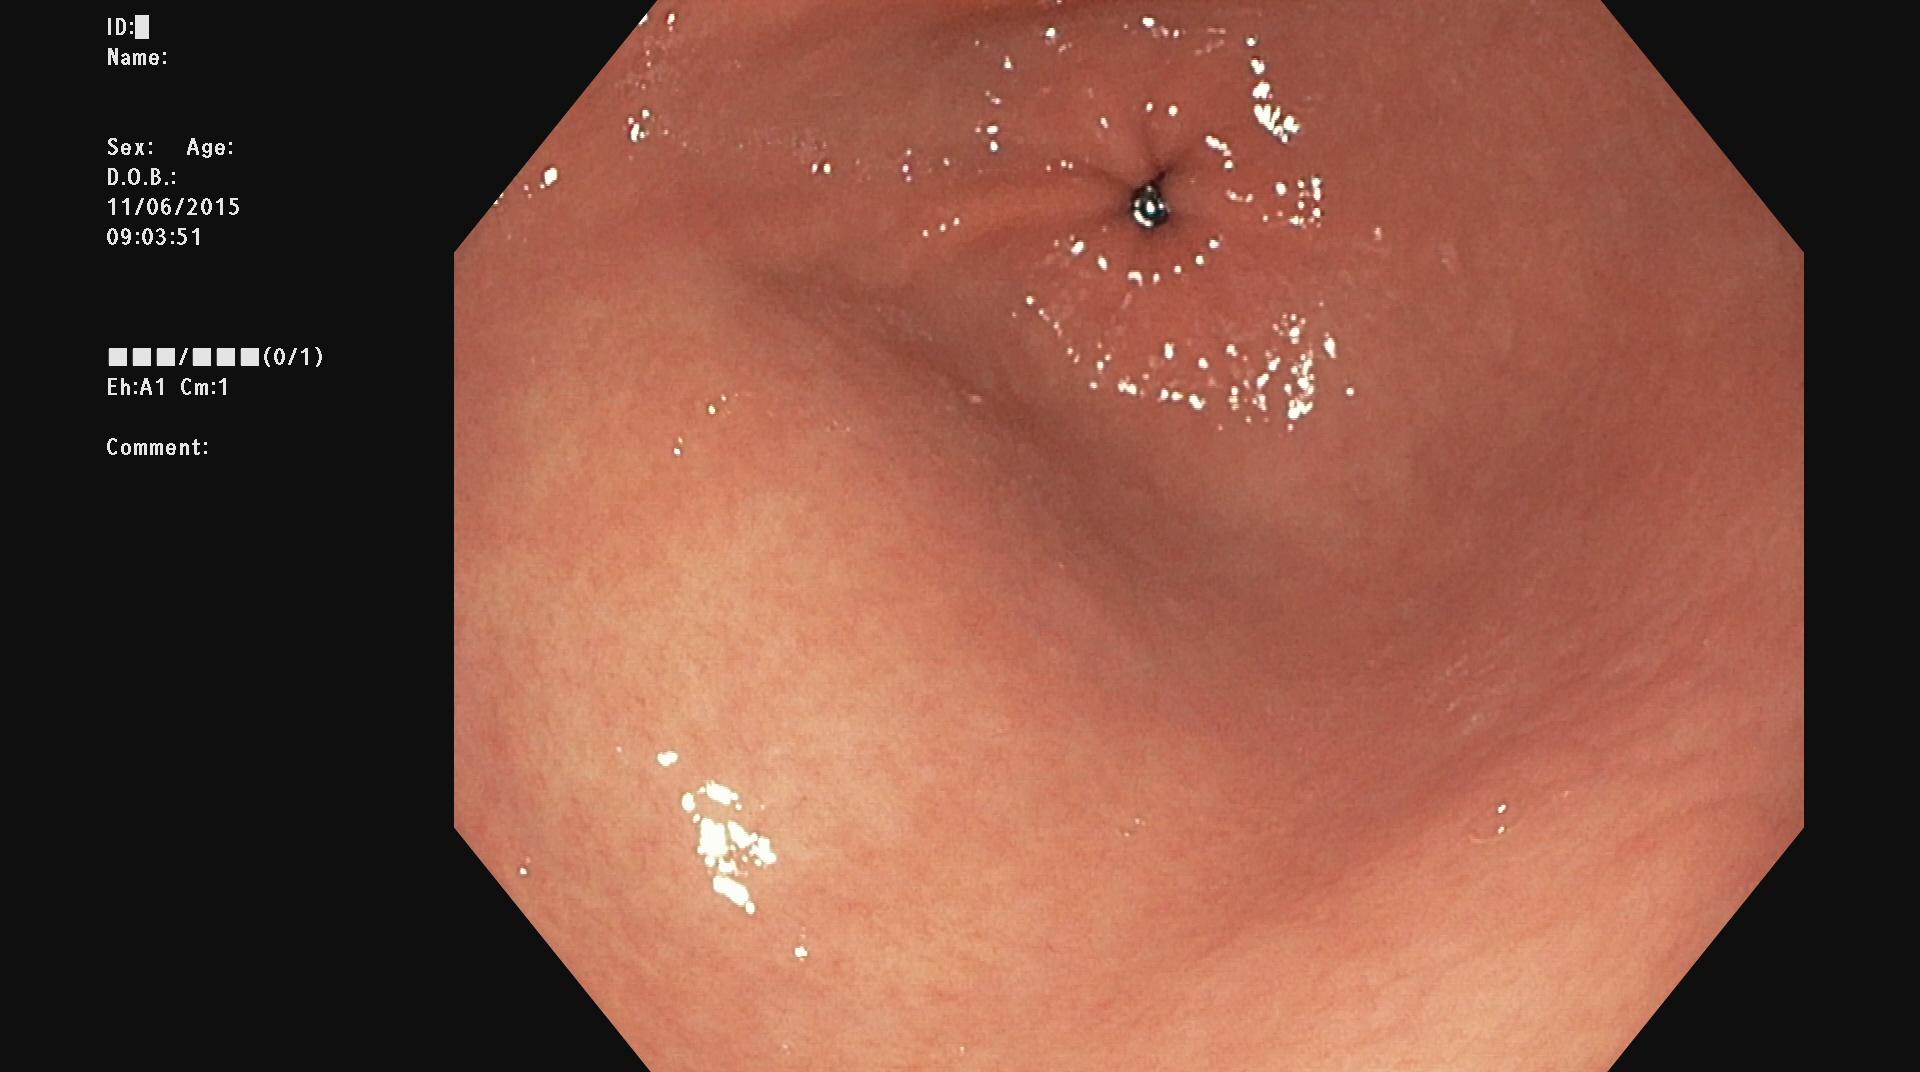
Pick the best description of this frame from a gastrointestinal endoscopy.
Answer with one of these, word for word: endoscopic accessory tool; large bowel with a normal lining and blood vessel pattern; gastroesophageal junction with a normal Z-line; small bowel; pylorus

pylorus